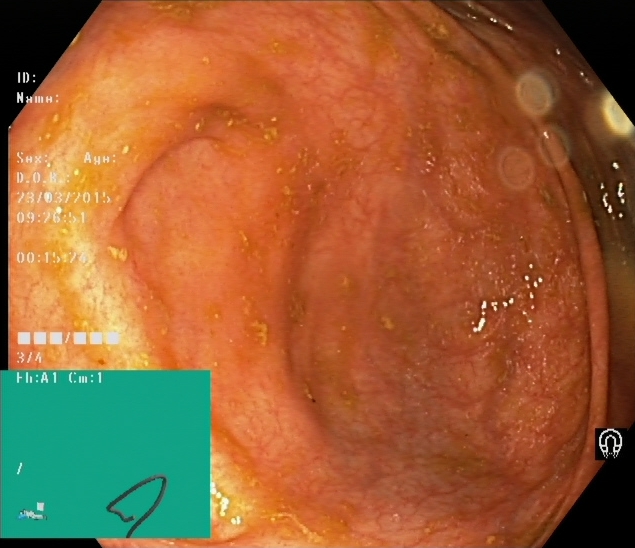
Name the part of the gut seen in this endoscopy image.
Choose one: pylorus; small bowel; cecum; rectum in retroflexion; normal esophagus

cecum